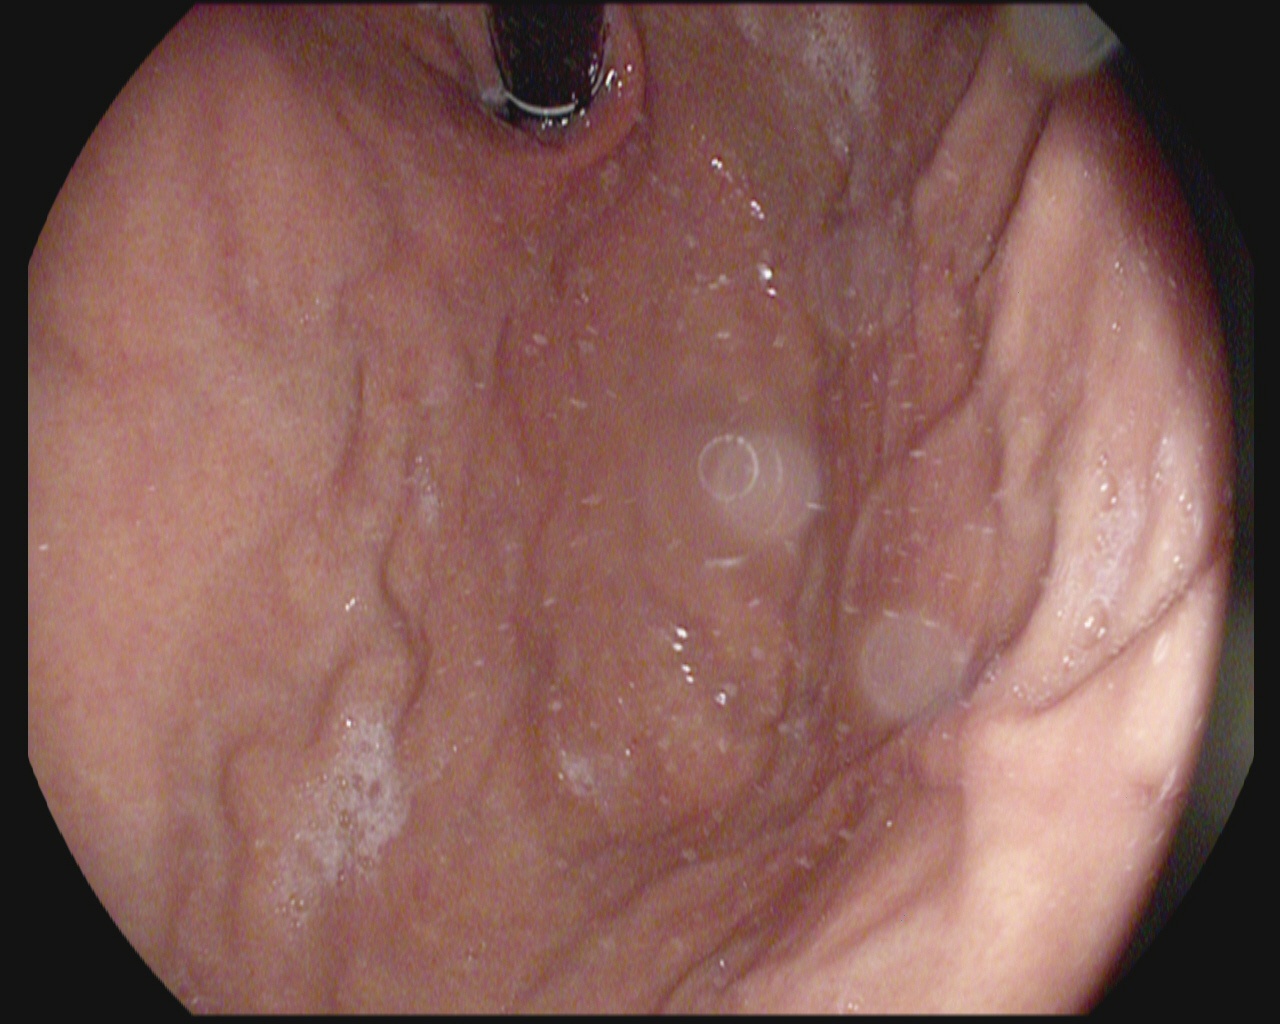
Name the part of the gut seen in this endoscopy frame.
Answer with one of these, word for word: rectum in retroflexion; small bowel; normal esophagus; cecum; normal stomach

normal stomach